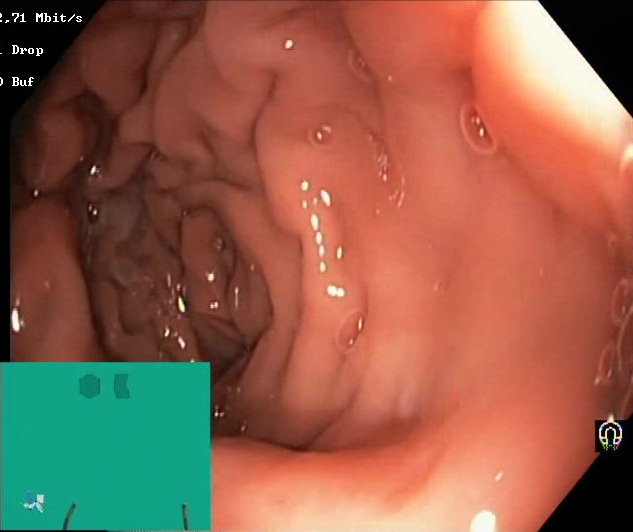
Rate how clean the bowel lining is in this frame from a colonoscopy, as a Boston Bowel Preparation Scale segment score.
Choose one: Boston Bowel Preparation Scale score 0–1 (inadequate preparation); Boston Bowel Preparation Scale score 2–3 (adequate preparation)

Boston Bowel Preparation Scale score 2–3 (adequate preparation)